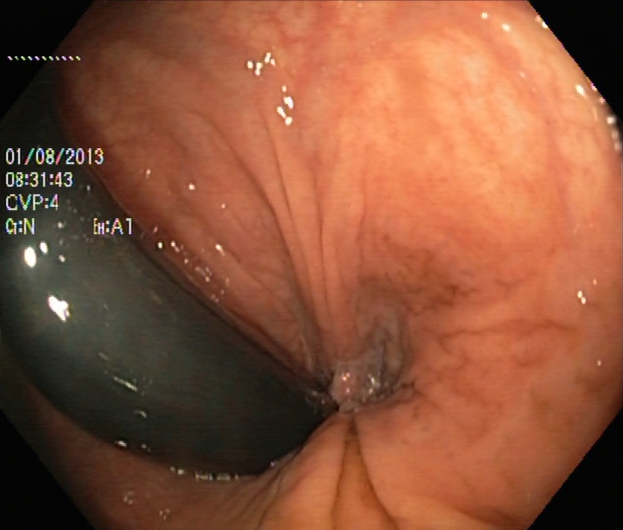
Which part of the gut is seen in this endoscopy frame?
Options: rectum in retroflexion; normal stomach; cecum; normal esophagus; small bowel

rectum in retroflexion